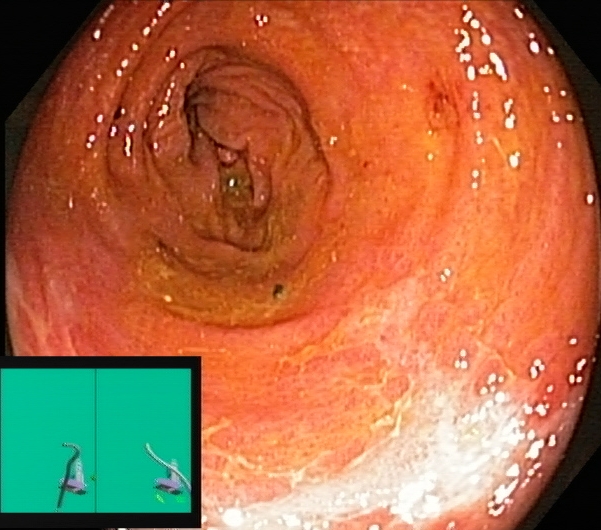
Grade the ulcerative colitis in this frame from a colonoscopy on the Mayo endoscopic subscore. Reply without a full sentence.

ulcerative colitis, Mayo endoscopic subscore 2